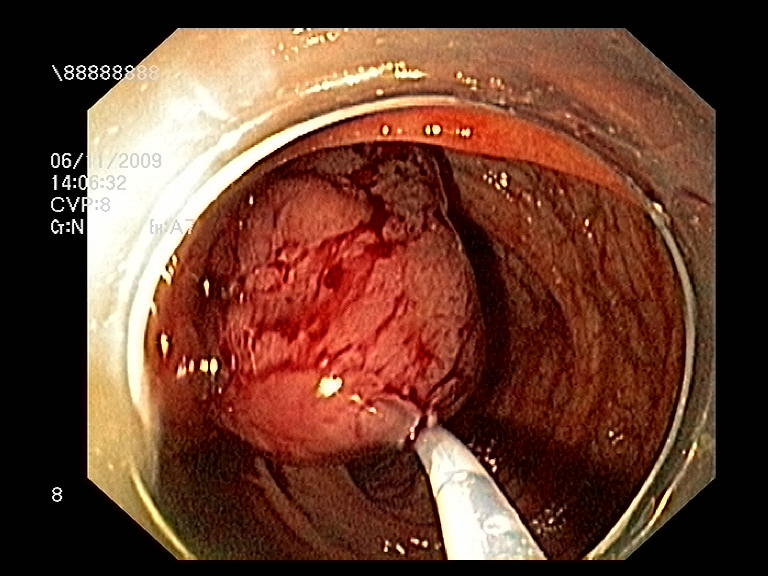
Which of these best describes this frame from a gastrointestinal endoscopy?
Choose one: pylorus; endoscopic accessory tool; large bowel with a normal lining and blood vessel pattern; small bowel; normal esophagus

endoscopic accessory tool